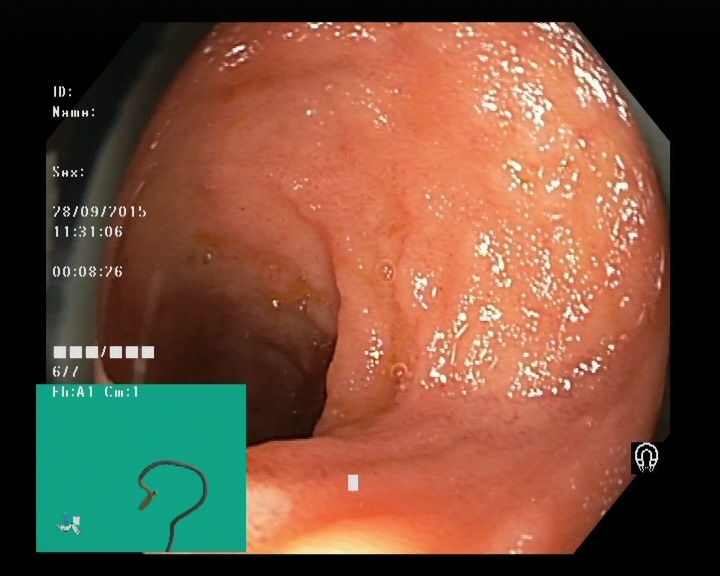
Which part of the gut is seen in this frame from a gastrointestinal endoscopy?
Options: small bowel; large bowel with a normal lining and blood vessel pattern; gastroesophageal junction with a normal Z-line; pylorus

large bowel with a normal lining and blood vessel pattern